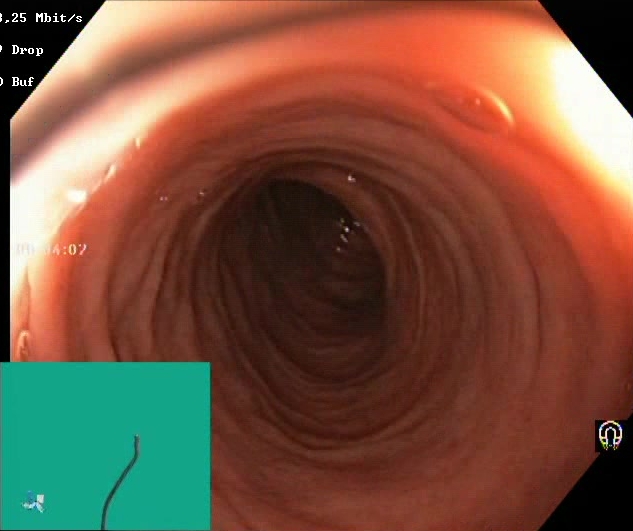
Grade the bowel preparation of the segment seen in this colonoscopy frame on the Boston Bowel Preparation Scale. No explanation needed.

Boston Bowel Preparation Scale score 2–3 (adequate preparation)